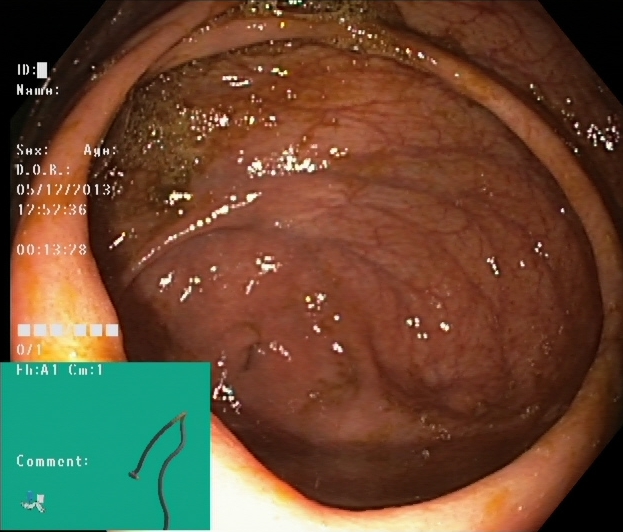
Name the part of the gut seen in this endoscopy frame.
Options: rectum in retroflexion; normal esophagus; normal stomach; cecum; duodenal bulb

cecum